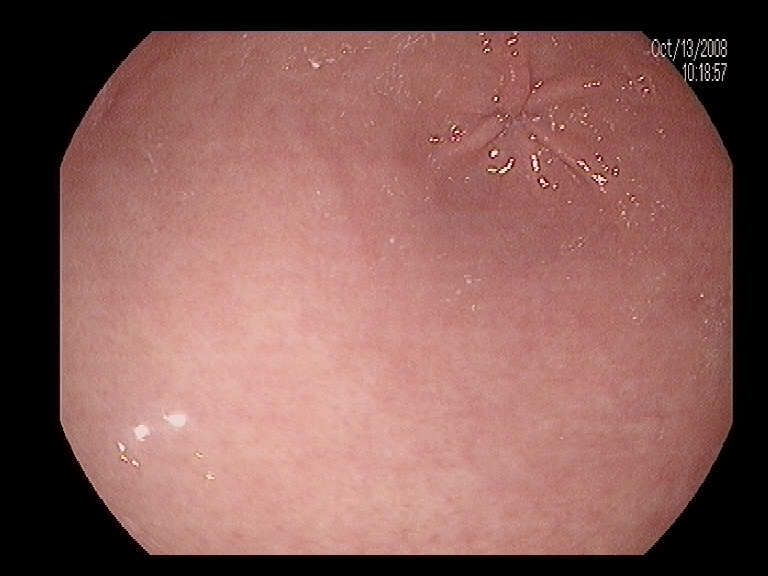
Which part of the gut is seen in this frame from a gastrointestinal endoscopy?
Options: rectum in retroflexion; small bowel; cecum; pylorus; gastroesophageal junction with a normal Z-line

pylorus